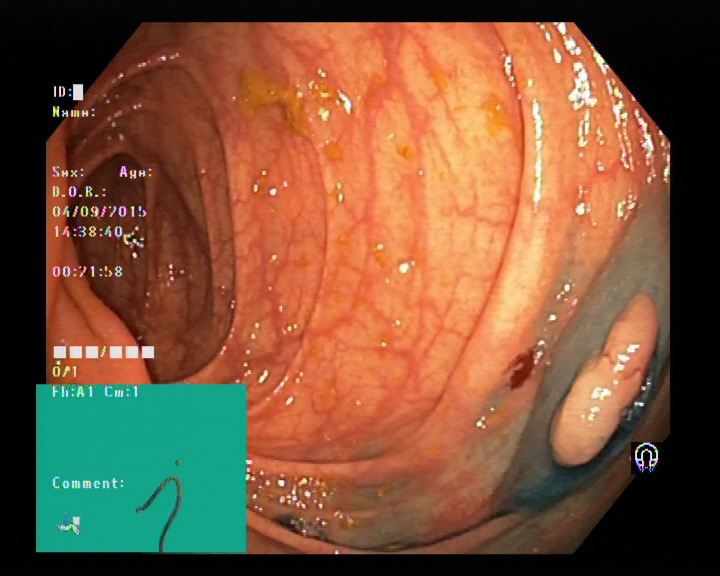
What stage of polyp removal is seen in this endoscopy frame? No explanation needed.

dyed and lifted polyp (pre-resection)